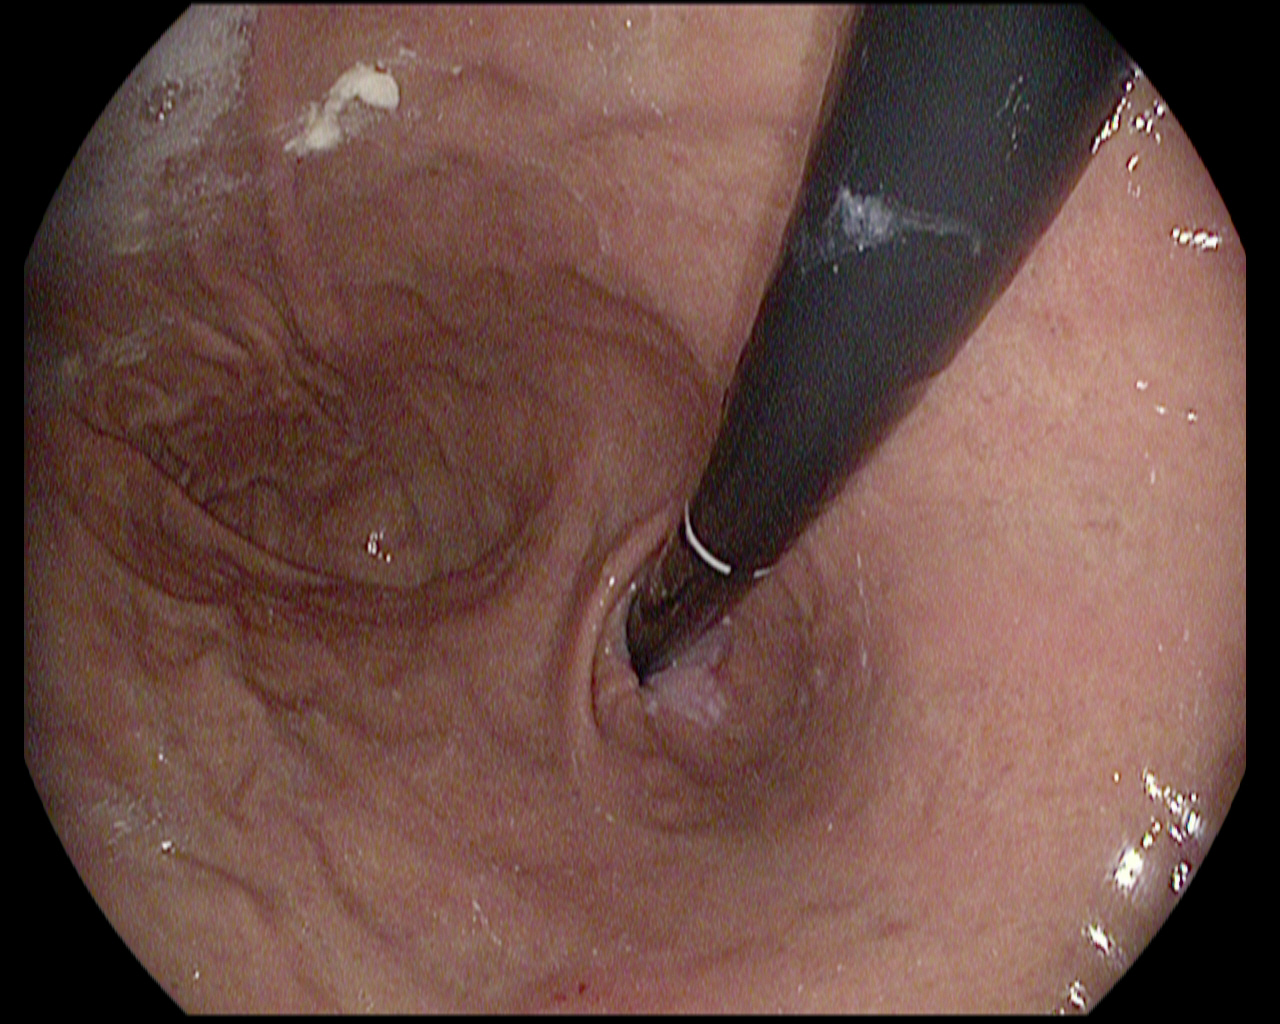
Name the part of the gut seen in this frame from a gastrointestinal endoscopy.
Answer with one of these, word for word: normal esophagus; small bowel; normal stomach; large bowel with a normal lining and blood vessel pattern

normal stomach